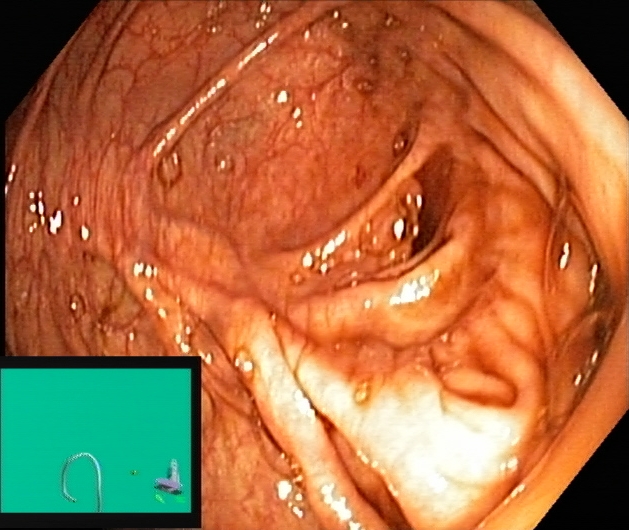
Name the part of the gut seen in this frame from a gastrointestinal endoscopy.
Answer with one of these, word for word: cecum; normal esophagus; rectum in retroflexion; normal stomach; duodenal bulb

cecum